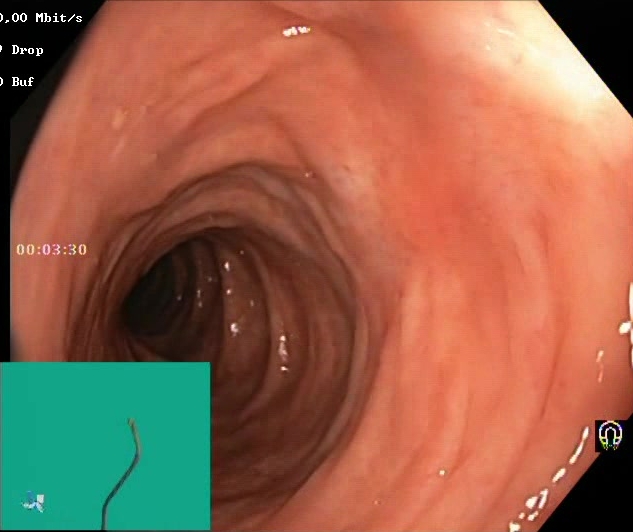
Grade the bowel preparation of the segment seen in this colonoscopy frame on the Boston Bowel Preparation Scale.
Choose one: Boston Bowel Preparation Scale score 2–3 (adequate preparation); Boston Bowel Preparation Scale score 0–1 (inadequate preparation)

Boston Bowel Preparation Scale score 2–3 (adequate preparation)